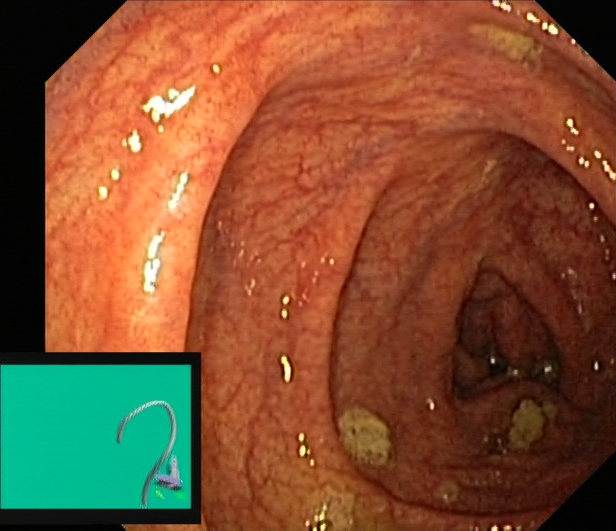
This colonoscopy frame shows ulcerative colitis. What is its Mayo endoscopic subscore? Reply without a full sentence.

ulcerative colitis, Mayo endoscopic subscore 0–1